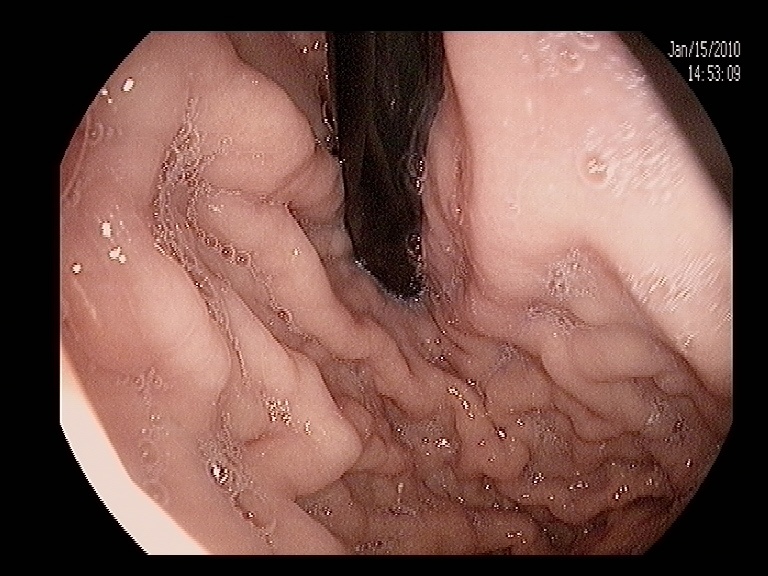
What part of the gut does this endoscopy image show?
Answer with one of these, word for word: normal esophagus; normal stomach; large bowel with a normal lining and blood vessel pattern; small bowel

normal stomach